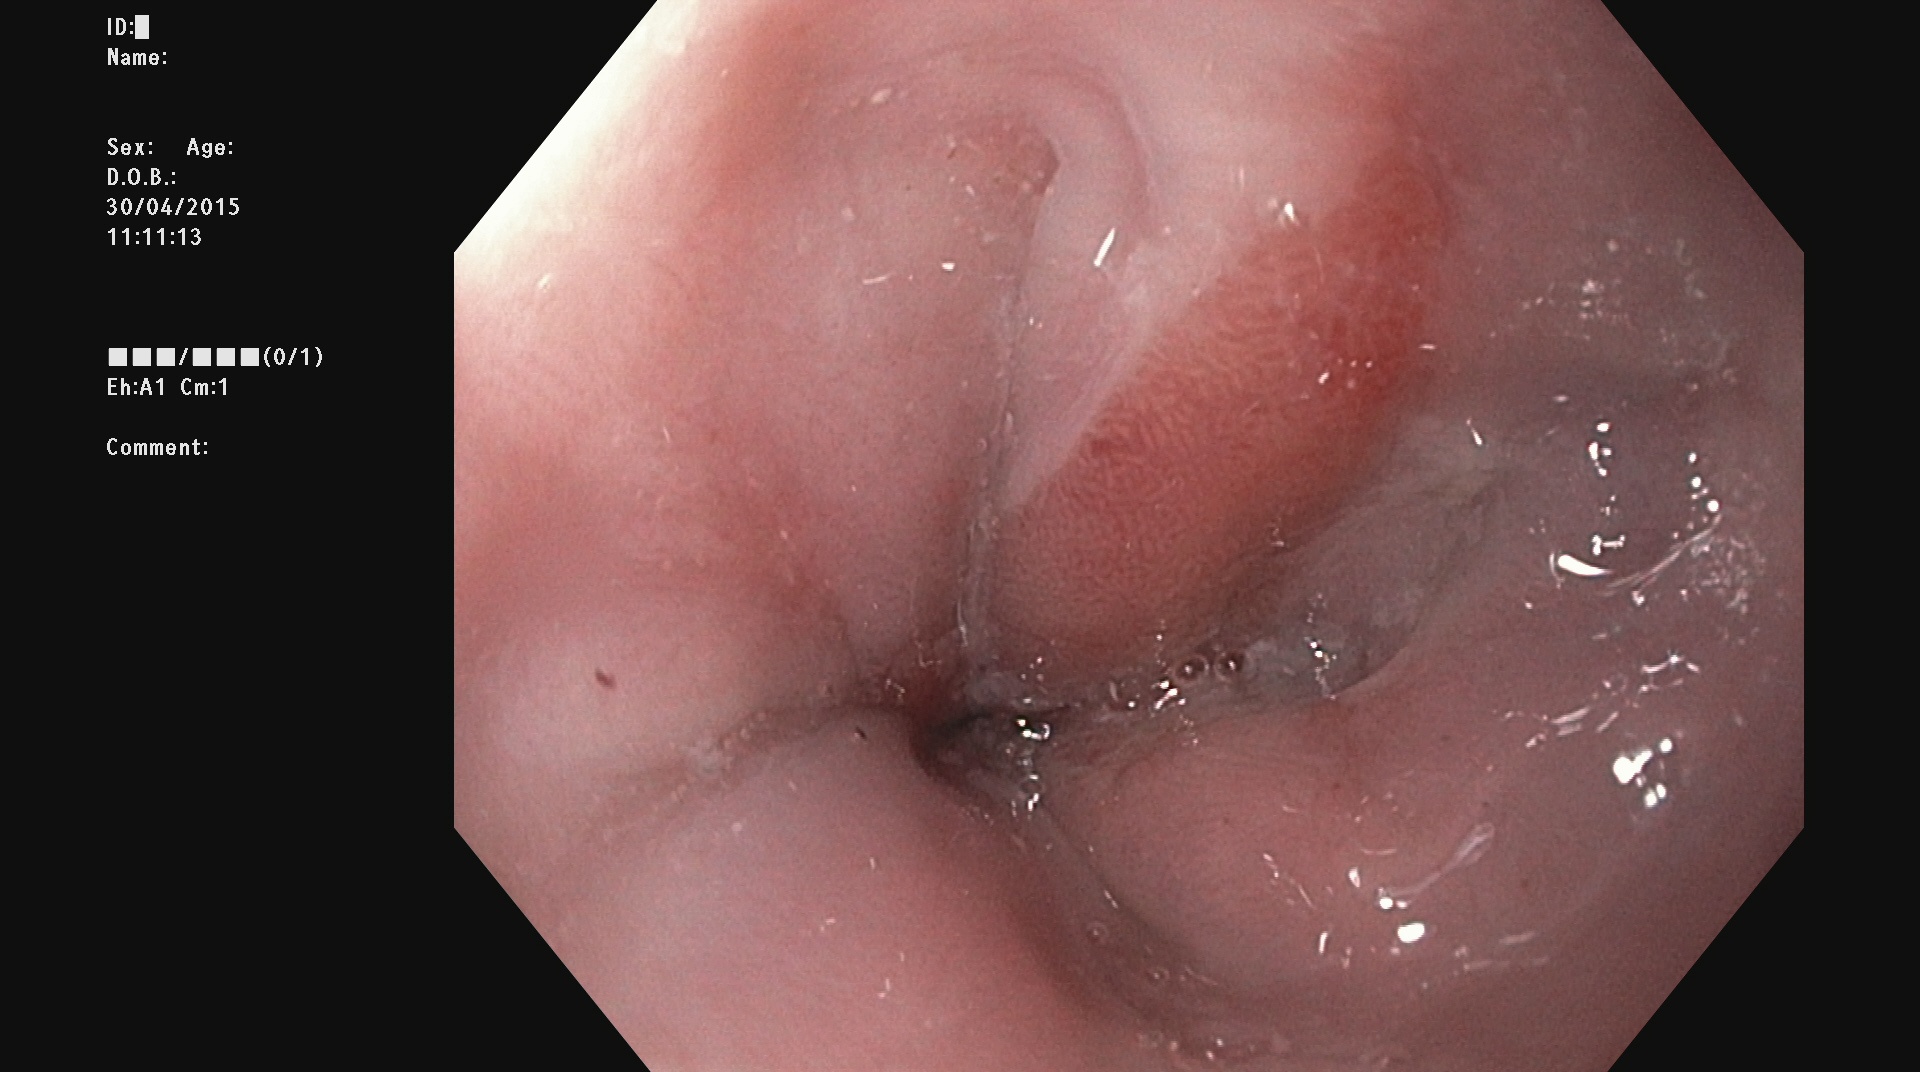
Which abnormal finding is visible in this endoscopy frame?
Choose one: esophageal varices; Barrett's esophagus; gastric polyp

Barrett's esophagus